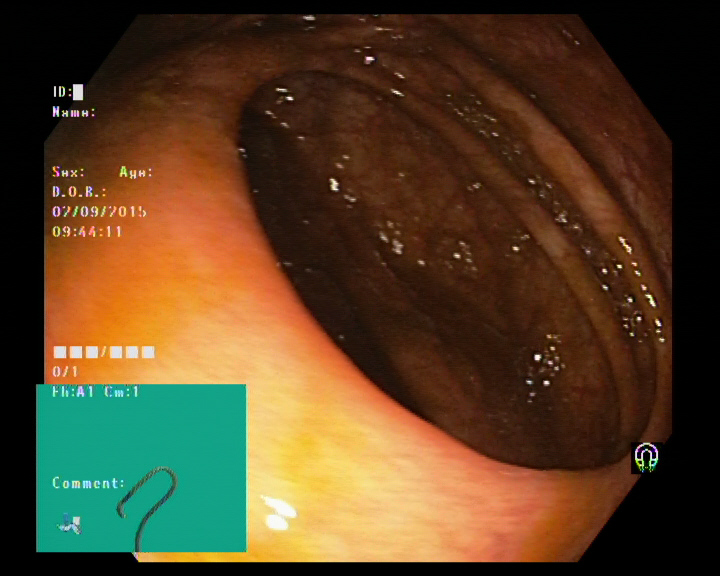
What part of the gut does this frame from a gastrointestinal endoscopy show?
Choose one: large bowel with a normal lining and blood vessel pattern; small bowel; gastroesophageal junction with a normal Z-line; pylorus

large bowel with a normal lining and blood vessel pattern